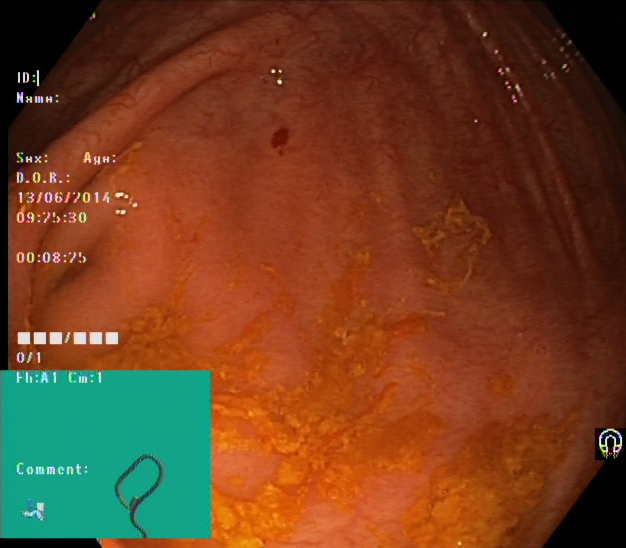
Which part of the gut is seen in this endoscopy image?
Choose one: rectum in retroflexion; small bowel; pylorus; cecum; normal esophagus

cecum